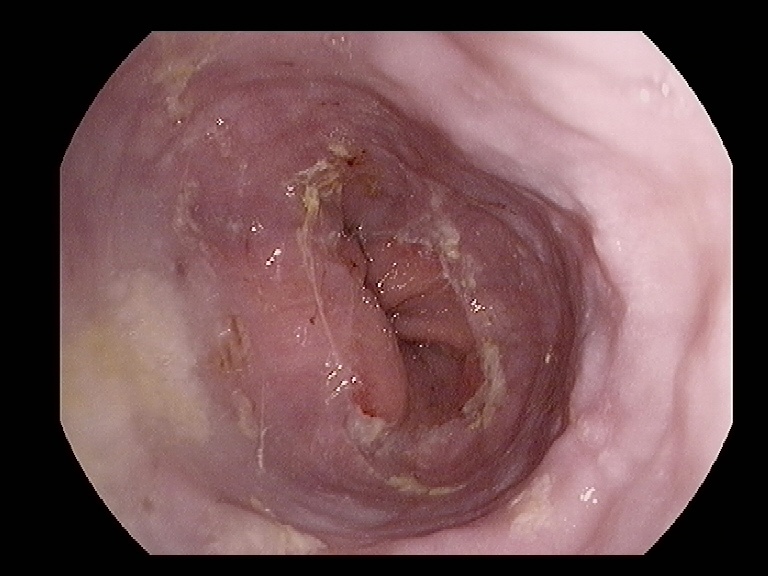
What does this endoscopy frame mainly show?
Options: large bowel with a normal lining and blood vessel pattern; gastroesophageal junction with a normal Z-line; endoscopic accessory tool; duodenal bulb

gastroesophageal junction with a normal Z-line